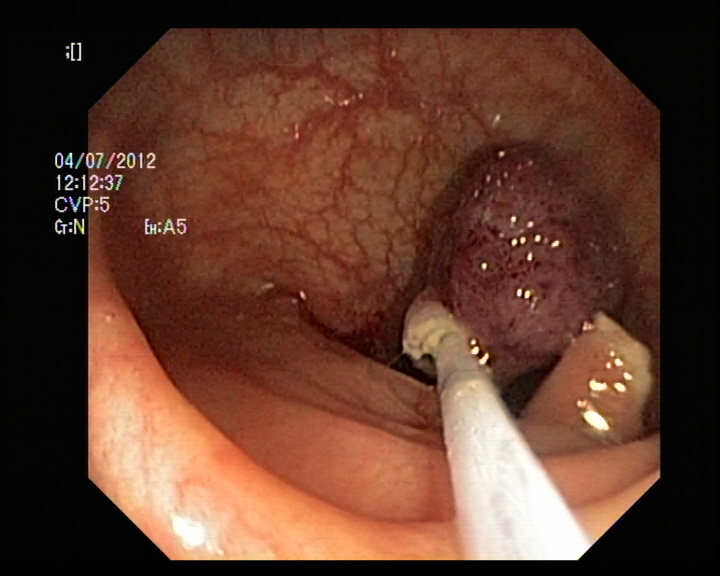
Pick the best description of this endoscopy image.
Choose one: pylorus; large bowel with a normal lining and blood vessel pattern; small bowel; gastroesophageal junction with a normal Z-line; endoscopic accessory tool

endoscopic accessory tool